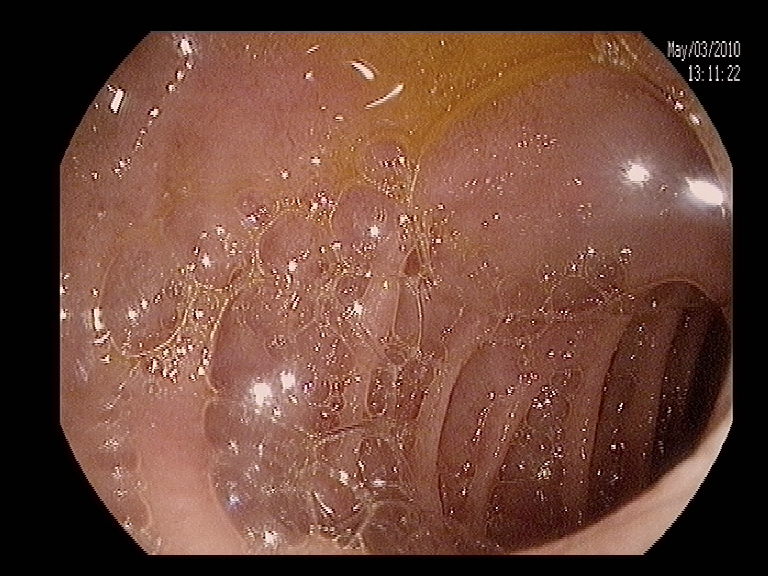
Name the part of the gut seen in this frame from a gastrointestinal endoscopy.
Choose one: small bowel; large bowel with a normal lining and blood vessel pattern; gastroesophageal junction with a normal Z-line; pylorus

small bowel